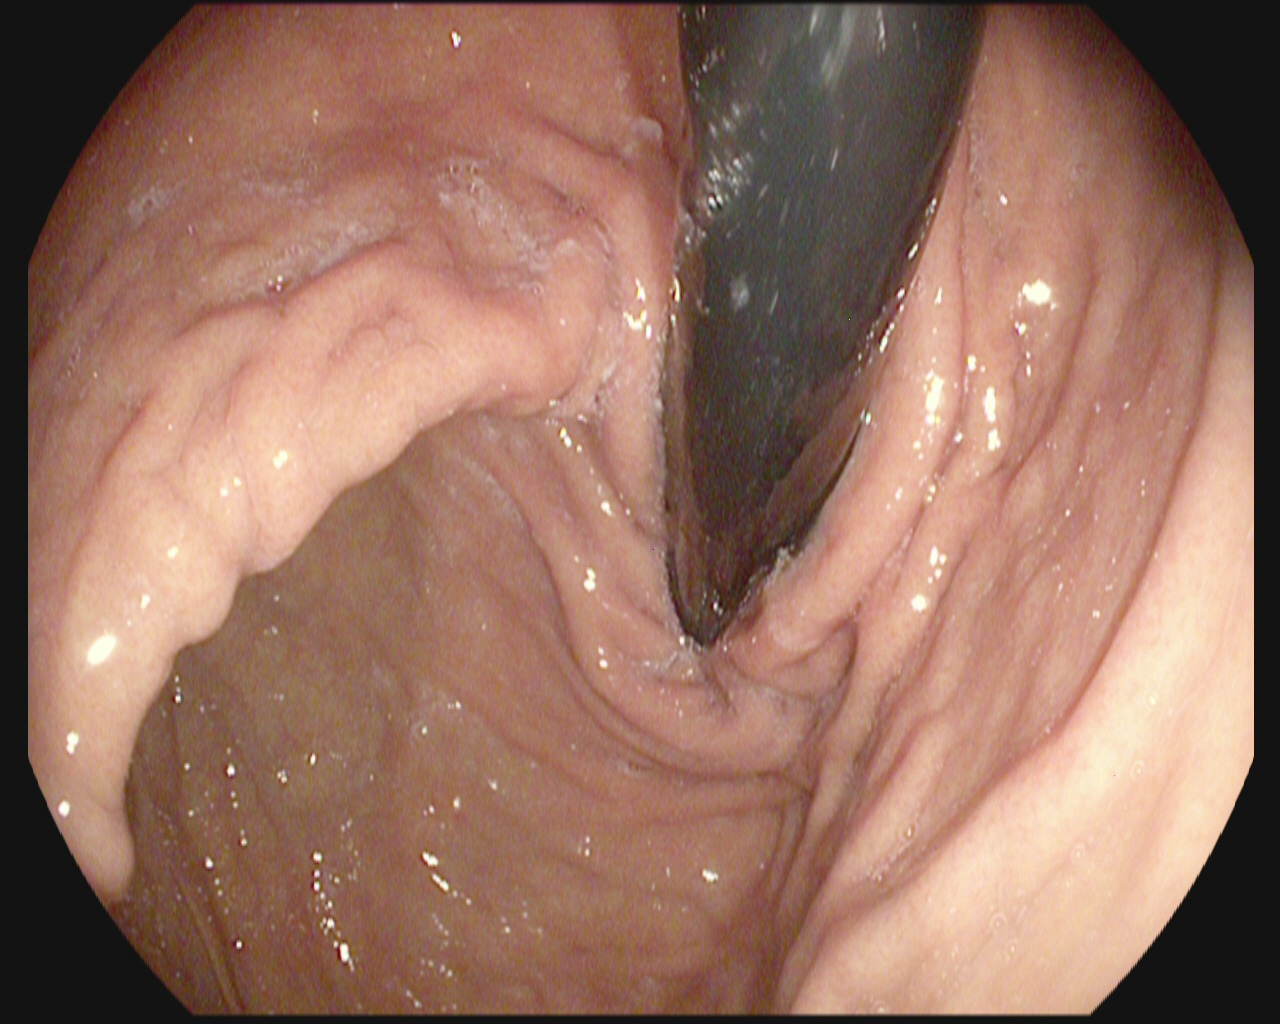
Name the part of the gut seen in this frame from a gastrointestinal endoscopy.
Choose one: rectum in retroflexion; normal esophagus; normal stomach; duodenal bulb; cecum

normal stomach